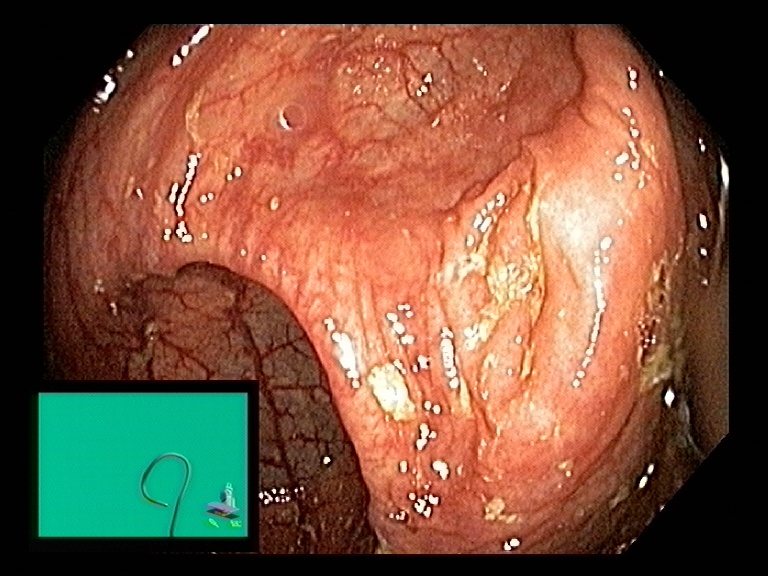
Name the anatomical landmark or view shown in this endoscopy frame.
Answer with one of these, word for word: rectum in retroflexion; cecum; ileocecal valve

cecum